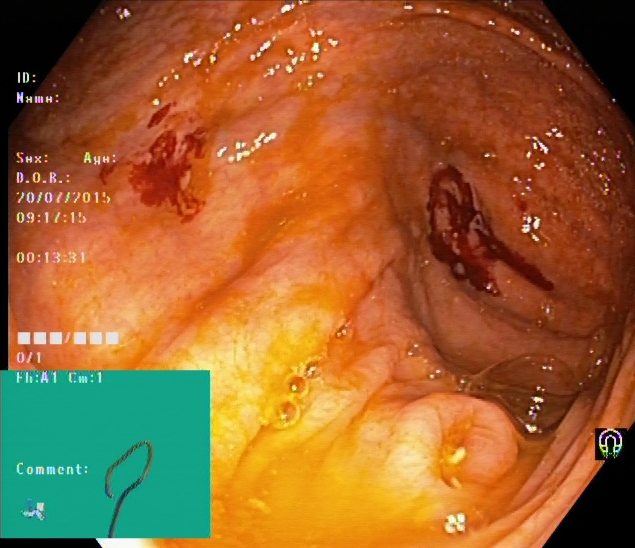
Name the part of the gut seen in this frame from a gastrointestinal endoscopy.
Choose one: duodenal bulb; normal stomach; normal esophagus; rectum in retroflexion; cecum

cecum